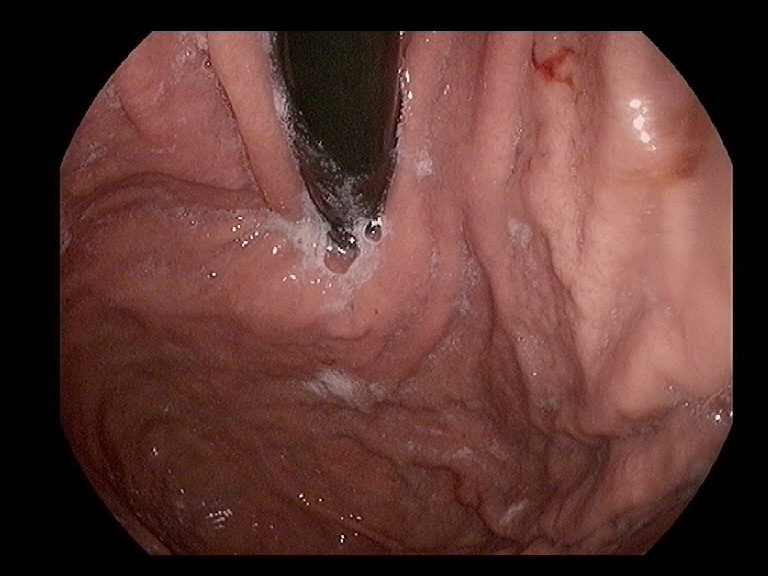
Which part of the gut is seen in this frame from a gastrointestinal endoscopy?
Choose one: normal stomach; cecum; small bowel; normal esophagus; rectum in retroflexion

normal stomach